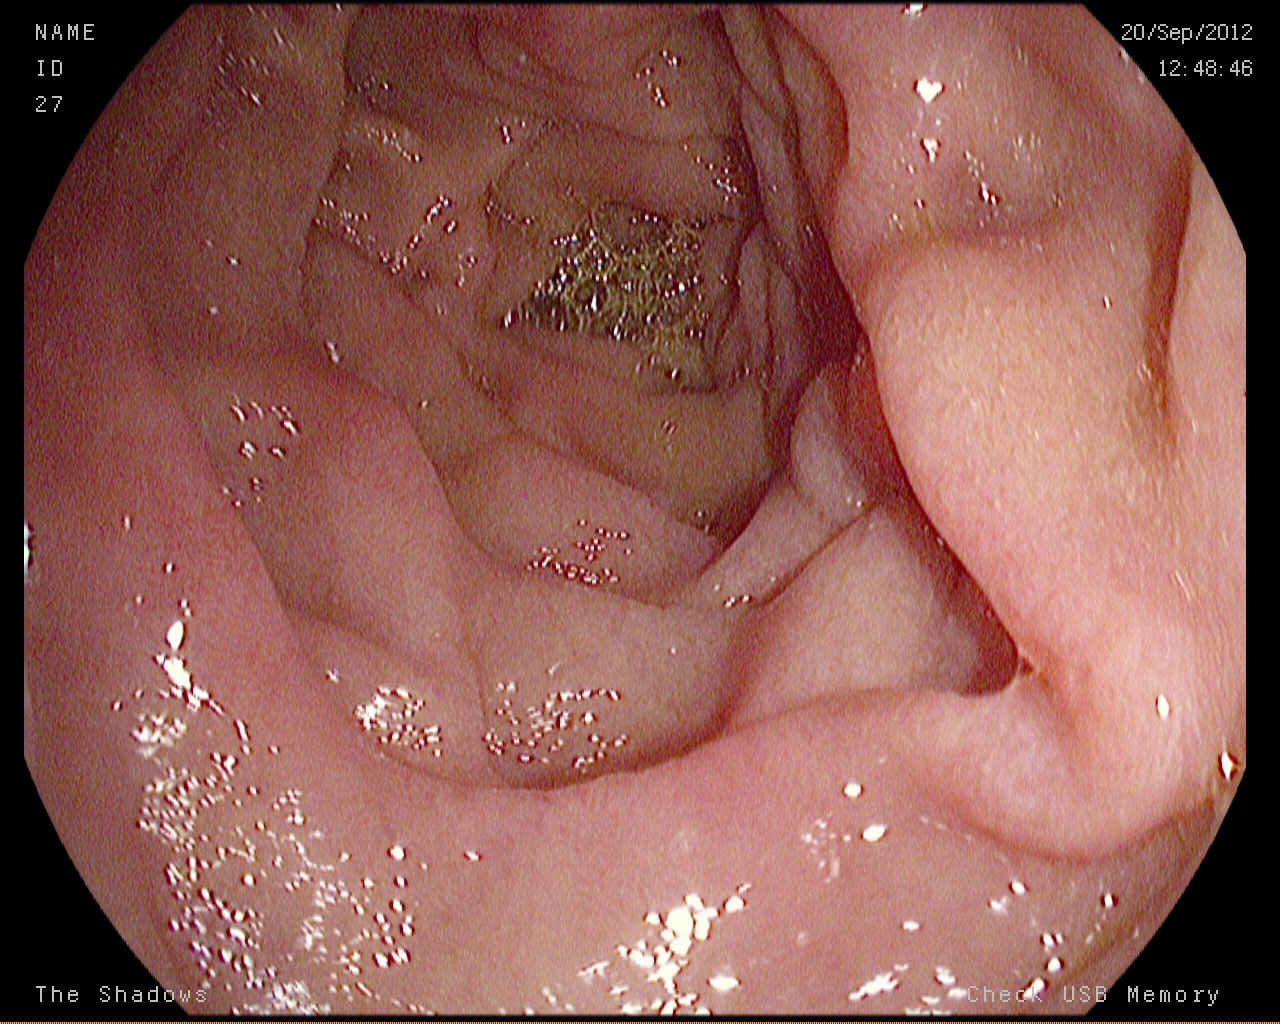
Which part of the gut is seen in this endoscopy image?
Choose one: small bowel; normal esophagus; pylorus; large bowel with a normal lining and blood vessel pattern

small bowel